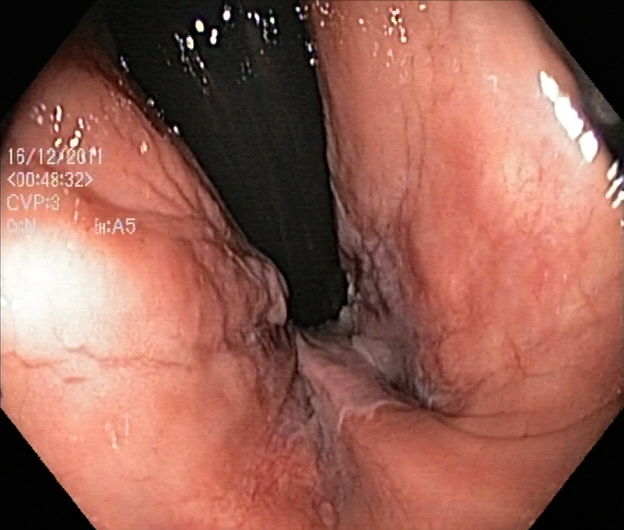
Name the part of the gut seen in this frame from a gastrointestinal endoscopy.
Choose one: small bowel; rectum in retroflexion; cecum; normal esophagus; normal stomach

rectum in retroflexion